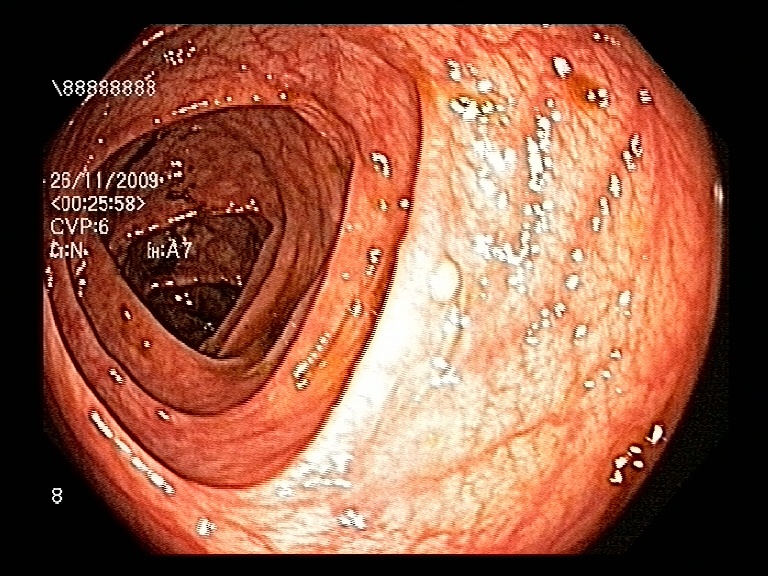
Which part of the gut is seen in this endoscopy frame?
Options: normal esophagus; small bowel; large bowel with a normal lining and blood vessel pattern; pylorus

large bowel with a normal lining and blood vessel pattern